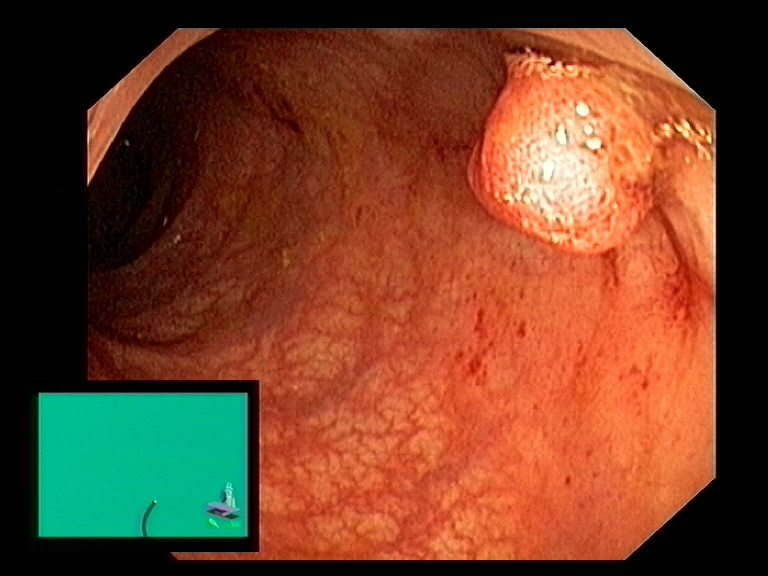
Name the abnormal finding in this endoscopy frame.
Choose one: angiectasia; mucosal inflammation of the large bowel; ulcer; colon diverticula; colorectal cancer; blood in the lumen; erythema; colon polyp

colon polyp